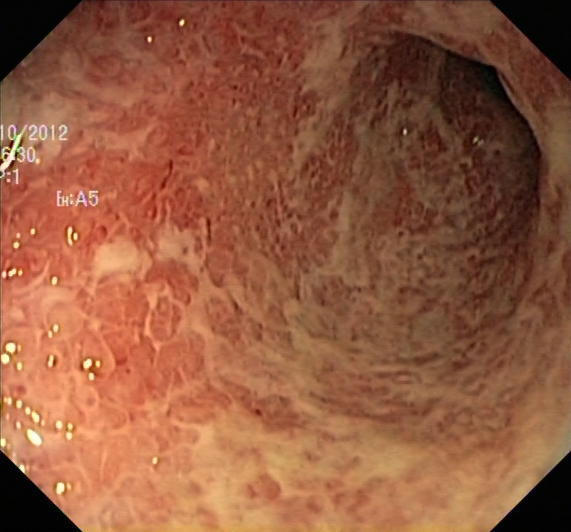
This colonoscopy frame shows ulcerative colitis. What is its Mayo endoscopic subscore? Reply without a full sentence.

ulcerative colitis, Mayo endoscopic subscore 2